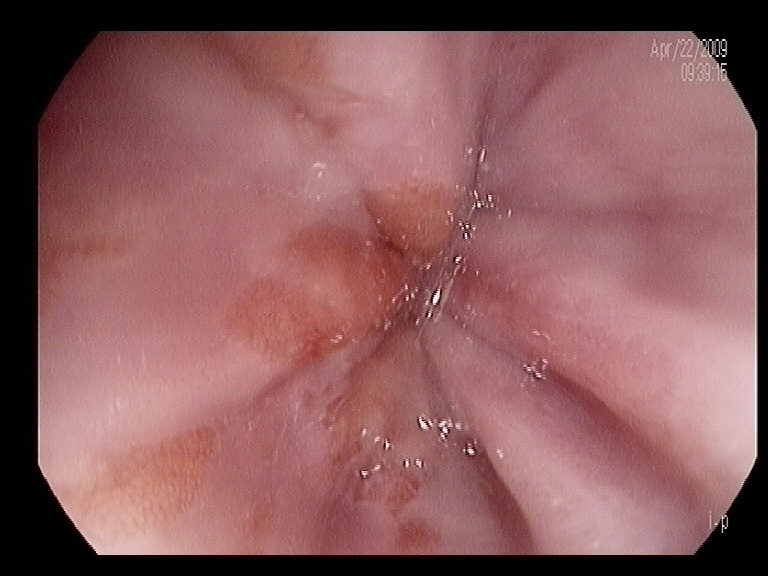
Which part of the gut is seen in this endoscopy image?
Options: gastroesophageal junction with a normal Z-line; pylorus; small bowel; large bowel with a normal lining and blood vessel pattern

gastroesophageal junction with a normal Z-line